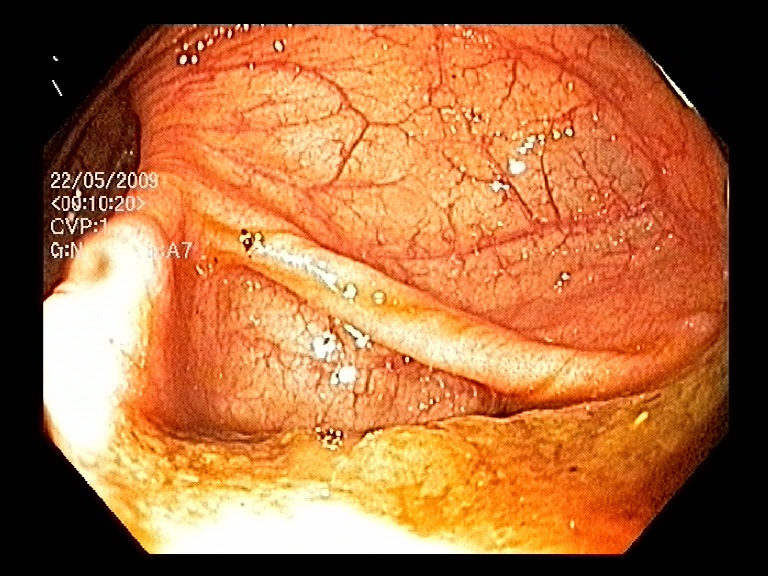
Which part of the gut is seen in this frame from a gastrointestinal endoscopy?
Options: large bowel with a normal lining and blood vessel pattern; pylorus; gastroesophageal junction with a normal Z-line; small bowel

large bowel with a normal lining and blood vessel pattern